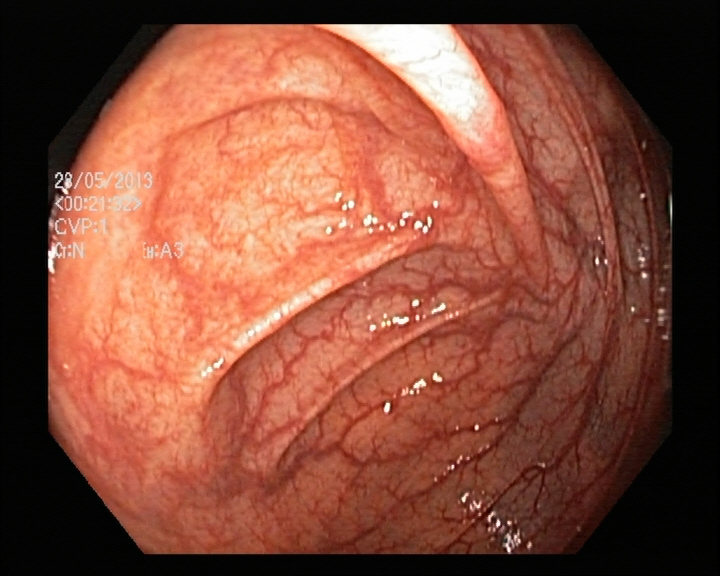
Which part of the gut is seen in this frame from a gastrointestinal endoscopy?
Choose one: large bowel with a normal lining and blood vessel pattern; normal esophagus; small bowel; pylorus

large bowel with a normal lining and blood vessel pattern